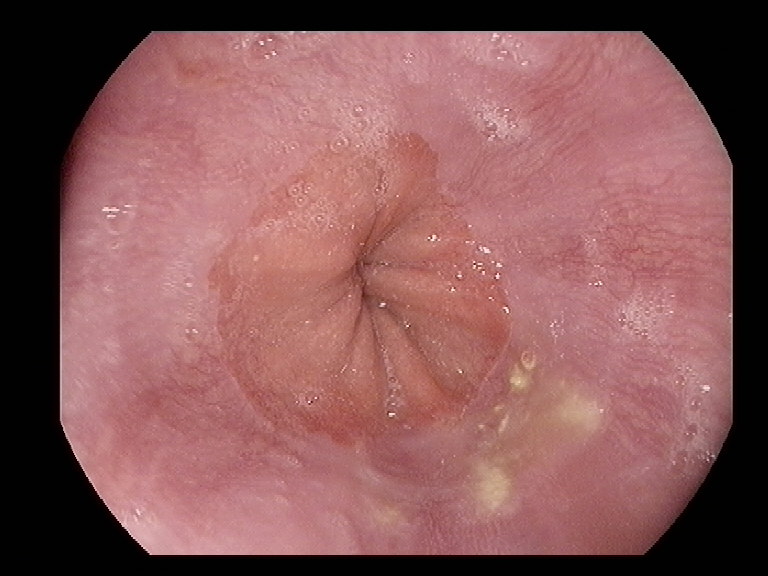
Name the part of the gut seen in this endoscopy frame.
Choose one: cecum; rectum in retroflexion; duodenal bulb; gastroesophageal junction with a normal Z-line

gastroesophageal junction with a normal Z-line